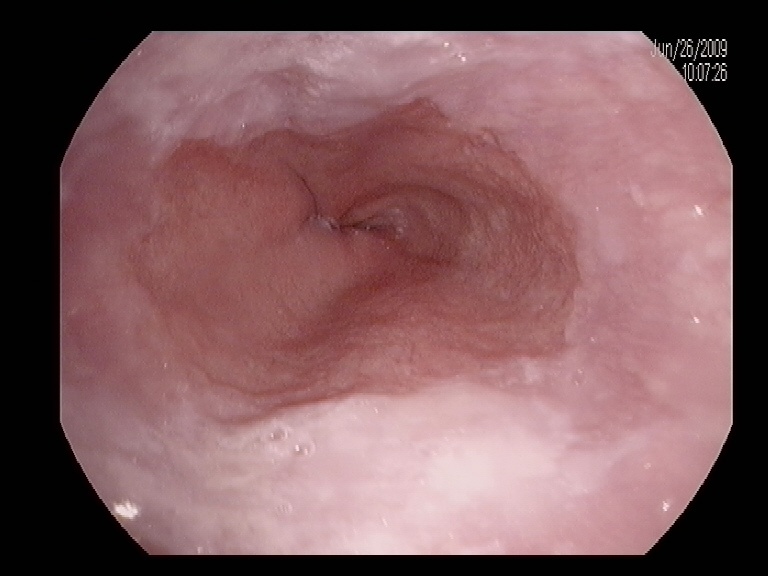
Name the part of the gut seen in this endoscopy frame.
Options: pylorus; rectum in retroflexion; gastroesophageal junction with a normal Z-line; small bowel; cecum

gastroesophageal junction with a normal Z-line